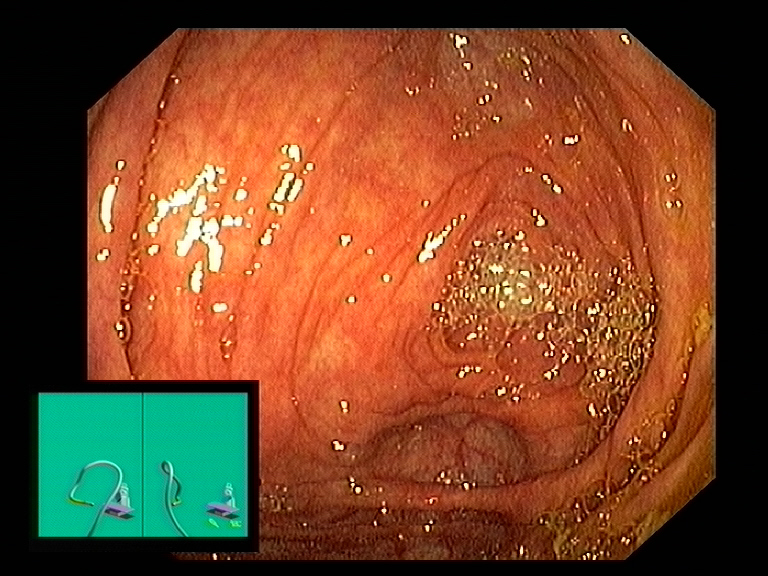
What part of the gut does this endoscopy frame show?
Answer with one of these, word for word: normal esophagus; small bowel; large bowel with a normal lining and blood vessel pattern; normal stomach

large bowel with a normal lining and blood vessel pattern